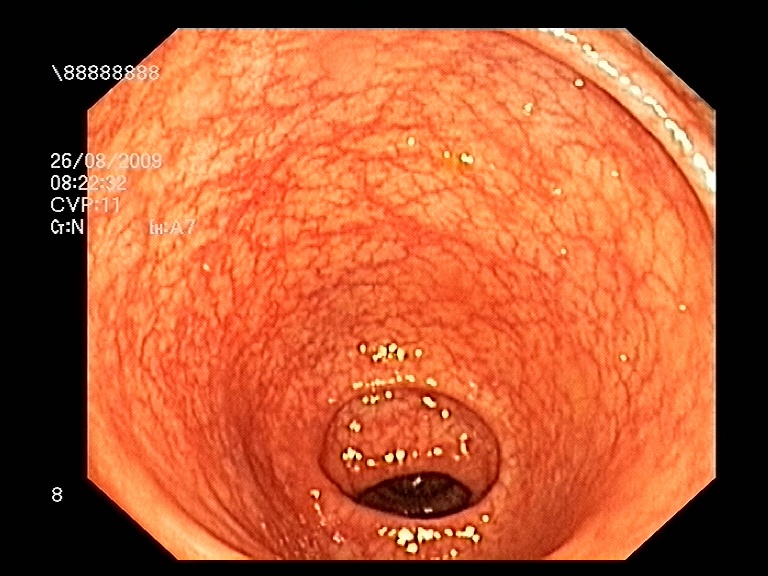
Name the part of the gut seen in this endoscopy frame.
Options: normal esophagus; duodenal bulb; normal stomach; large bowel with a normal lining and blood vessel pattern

large bowel with a normal lining and blood vessel pattern